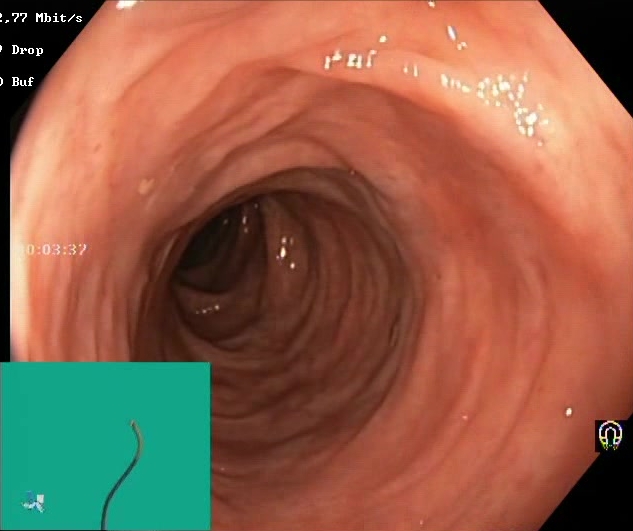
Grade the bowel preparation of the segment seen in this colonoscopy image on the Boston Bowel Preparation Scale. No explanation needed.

Boston Bowel Preparation Scale score 2–3 (adequate preparation)